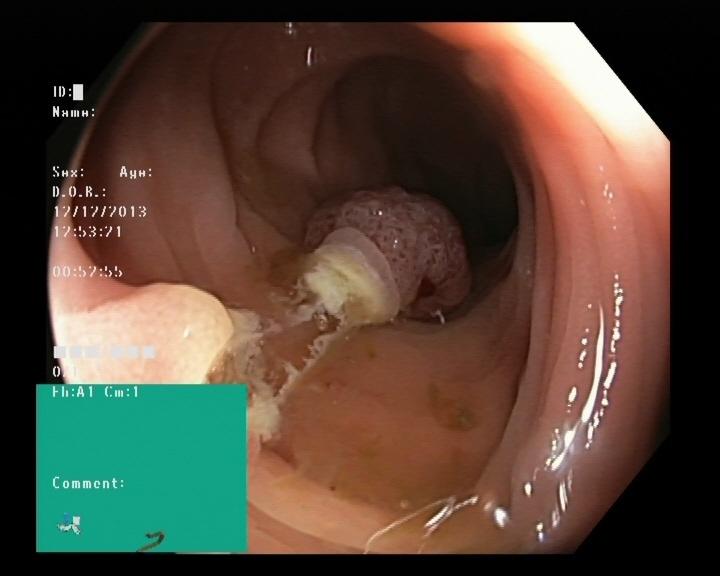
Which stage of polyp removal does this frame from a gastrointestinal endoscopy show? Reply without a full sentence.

resected polyp